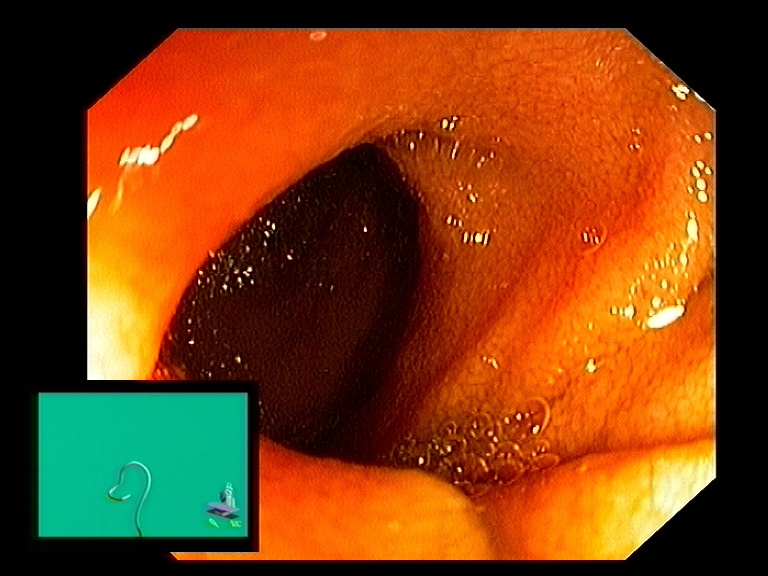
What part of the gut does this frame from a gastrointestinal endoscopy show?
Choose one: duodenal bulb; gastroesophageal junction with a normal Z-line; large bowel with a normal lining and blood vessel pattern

large bowel with a normal lining and blood vessel pattern